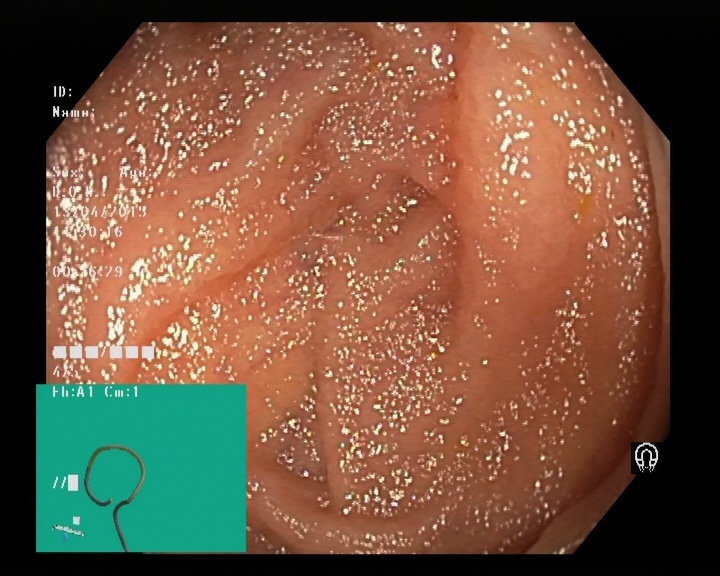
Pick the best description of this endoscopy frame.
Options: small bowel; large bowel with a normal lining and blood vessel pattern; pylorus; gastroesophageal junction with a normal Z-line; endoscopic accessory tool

small bowel